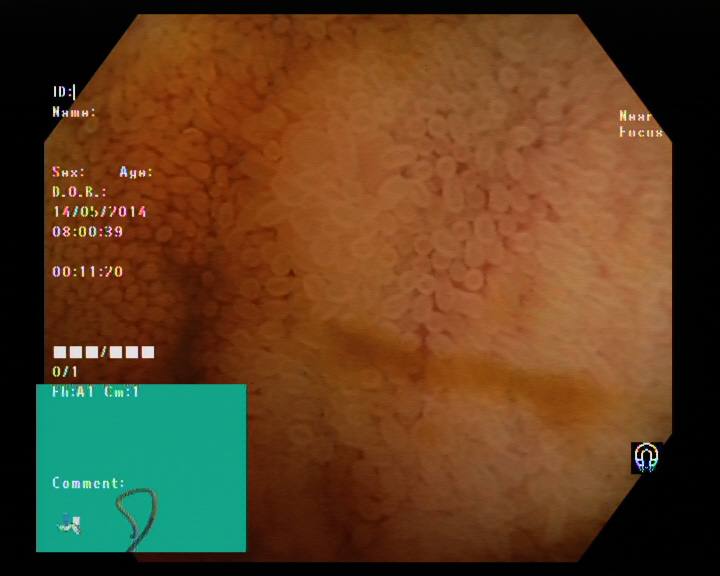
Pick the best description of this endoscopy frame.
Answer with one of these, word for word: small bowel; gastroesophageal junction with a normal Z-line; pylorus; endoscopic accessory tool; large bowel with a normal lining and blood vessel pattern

small bowel